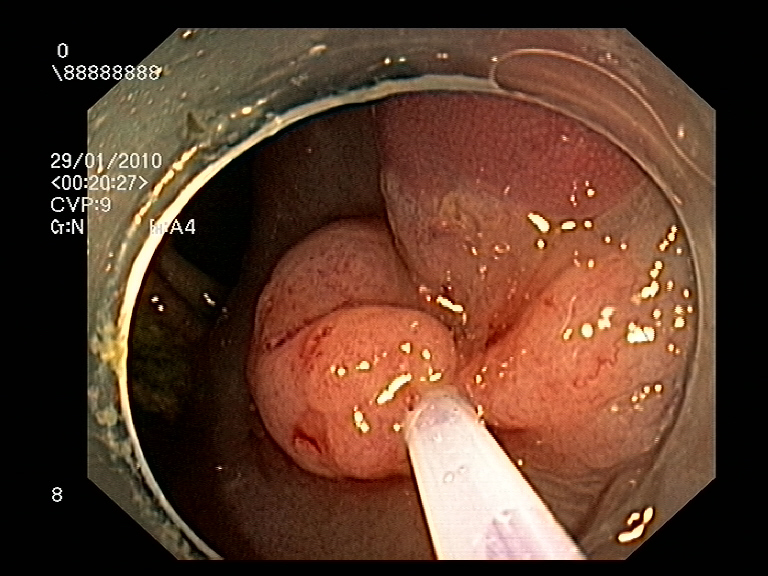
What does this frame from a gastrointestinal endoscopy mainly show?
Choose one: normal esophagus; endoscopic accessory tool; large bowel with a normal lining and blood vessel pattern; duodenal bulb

endoscopic accessory tool